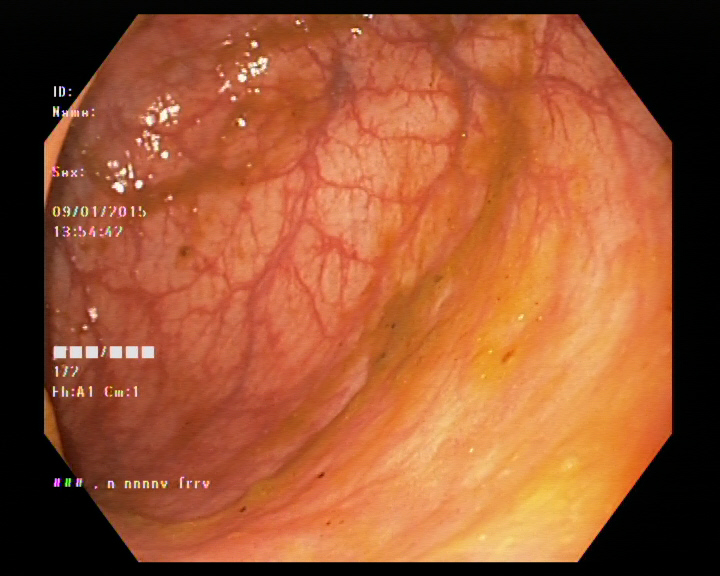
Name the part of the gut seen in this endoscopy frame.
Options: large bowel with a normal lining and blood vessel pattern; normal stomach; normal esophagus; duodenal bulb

large bowel with a normal lining and blood vessel pattern